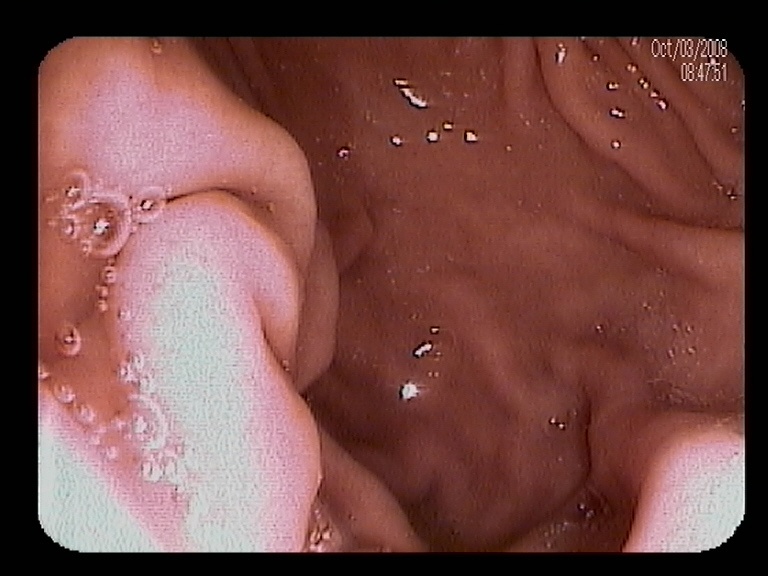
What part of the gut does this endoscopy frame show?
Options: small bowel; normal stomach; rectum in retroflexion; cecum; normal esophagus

normal stomach